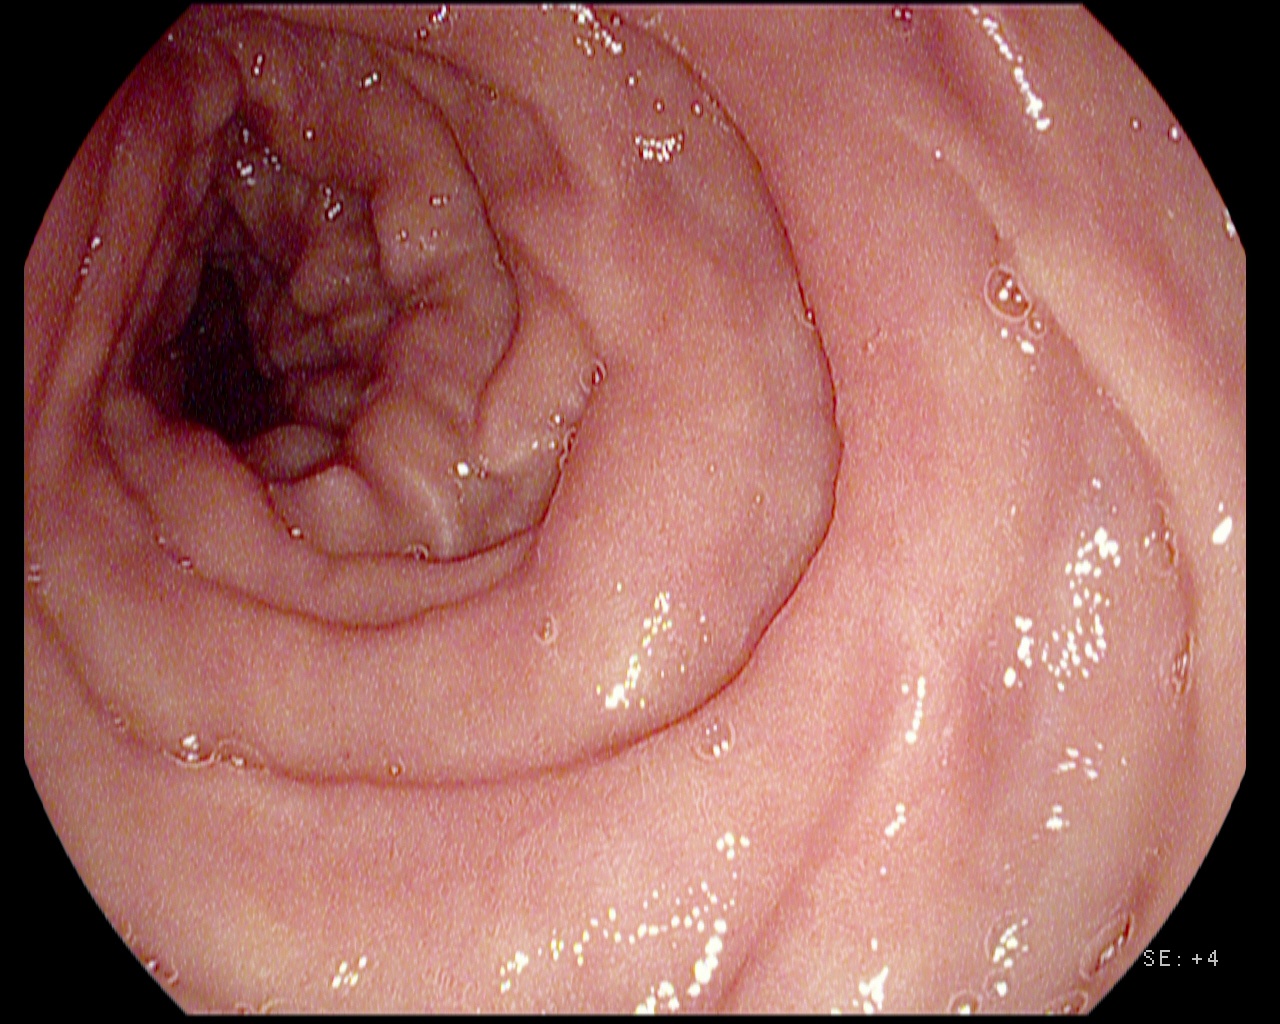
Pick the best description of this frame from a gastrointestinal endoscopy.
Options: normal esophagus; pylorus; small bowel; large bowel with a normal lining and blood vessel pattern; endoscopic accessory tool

small bowel